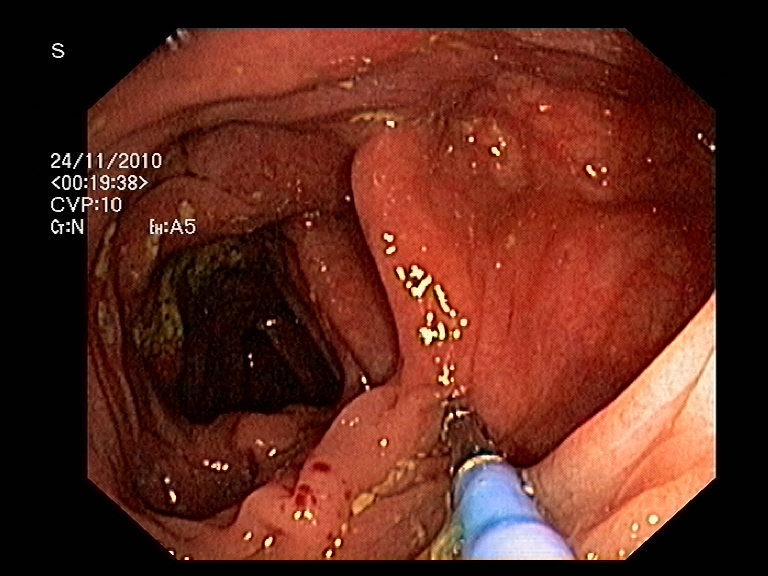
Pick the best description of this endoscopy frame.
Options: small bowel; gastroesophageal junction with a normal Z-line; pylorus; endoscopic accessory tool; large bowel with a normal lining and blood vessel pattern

endoscopic accessory tool